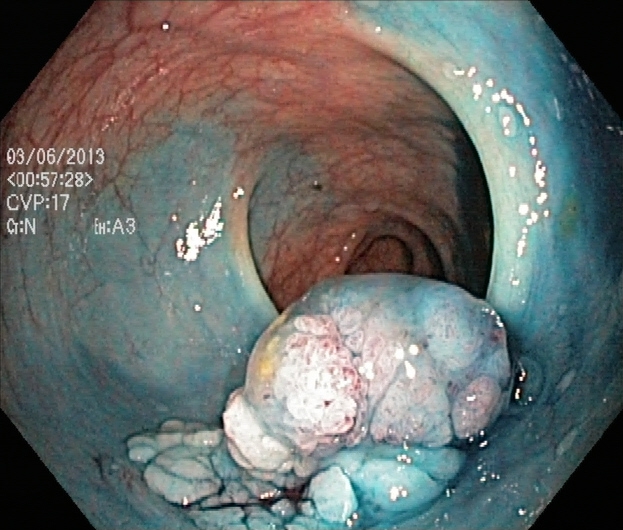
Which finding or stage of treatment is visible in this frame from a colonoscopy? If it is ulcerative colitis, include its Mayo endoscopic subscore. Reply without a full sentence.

dyed and lifted polyp (pre-resection)